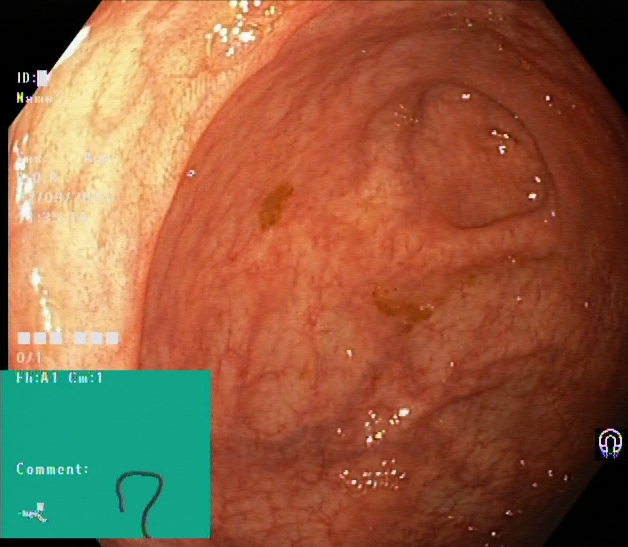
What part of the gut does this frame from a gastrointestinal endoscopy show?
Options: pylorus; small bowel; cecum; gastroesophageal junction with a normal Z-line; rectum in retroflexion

cecum